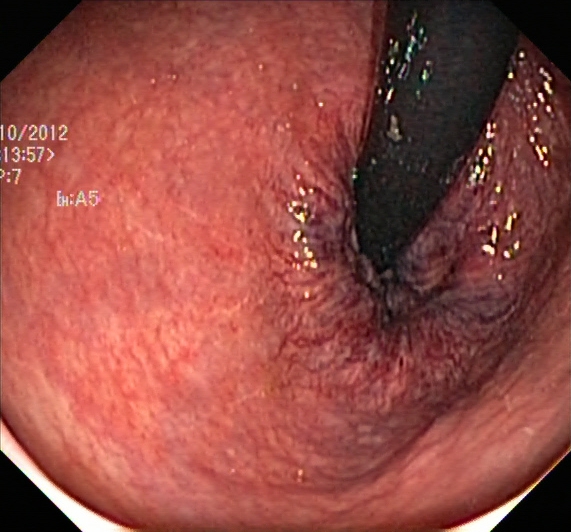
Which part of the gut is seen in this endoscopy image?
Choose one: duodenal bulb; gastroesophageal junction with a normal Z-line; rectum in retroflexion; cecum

rectum in retroflexion